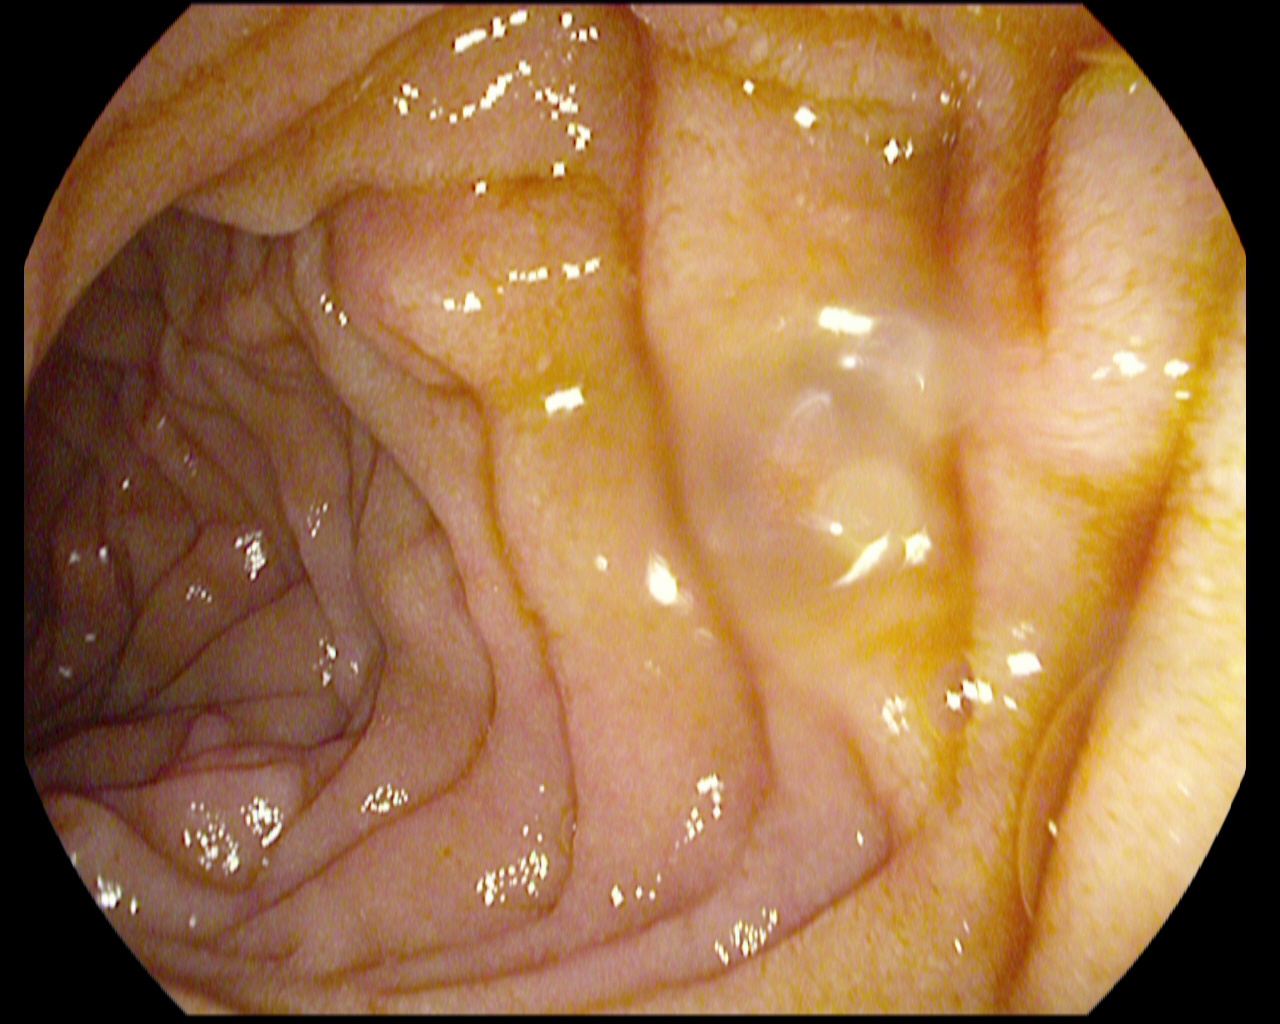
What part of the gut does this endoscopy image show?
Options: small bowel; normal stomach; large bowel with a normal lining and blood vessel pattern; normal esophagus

small bowel